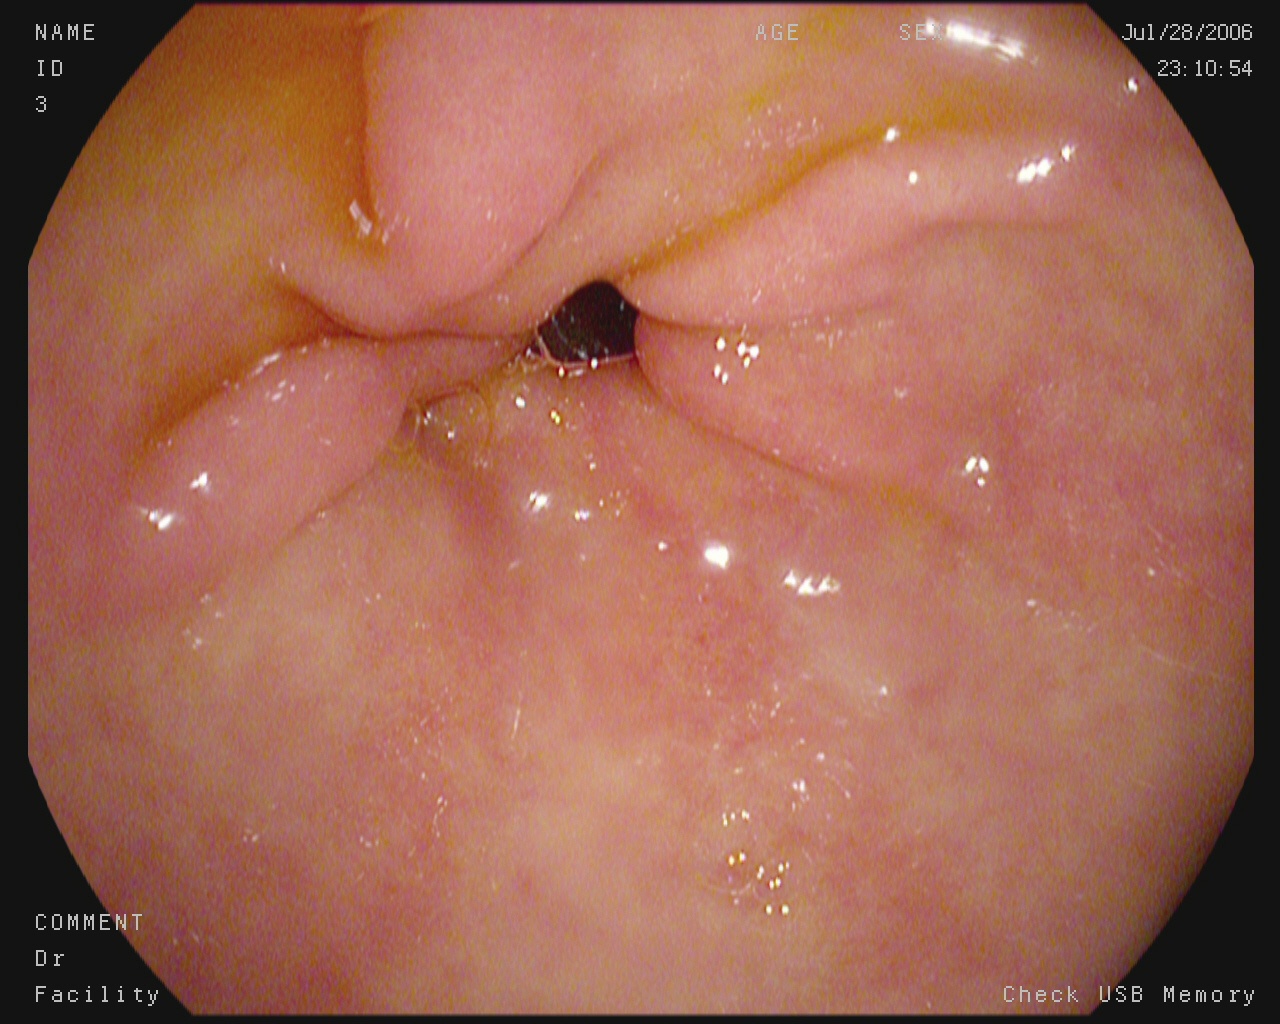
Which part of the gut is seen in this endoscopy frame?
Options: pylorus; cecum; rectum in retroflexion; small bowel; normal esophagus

pylorus